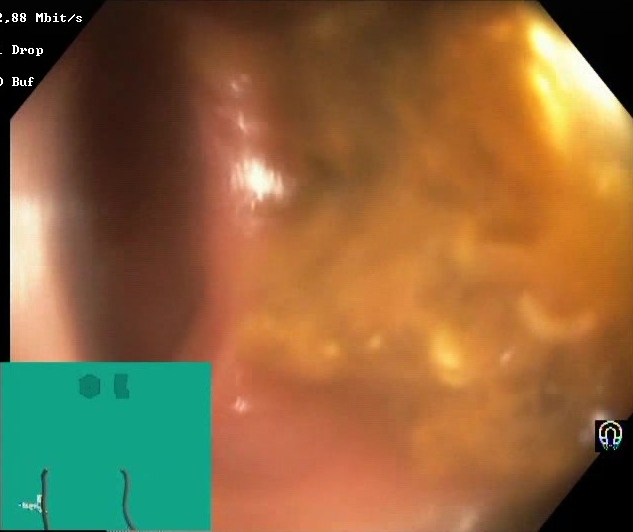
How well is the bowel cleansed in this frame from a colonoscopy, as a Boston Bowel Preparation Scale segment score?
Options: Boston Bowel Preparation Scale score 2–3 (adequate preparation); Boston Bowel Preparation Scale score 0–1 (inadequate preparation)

Boston Bowel Preparation Scale score 0–1 (inadequate preparation)